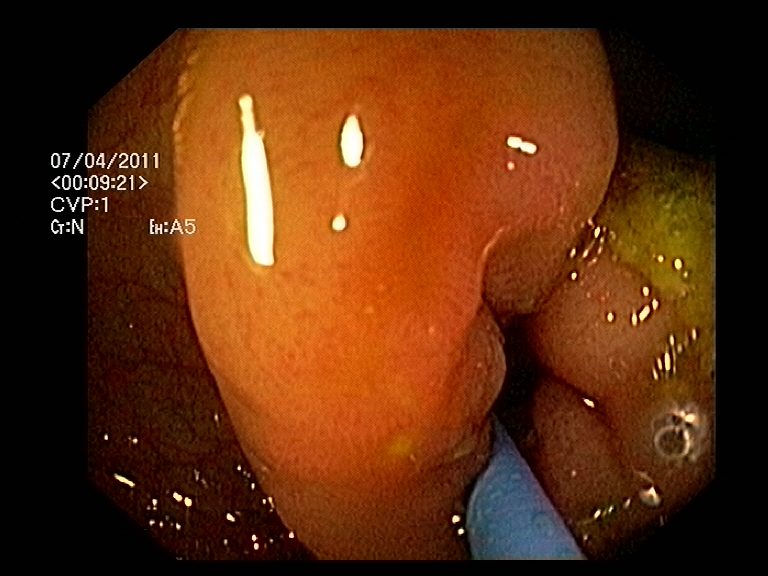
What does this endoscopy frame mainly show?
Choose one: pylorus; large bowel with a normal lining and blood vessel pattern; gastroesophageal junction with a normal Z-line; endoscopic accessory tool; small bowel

endoscopic accessory tool